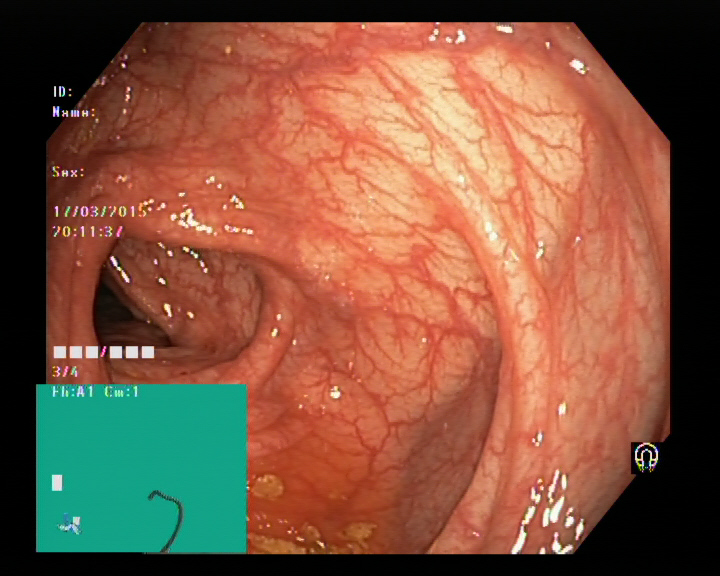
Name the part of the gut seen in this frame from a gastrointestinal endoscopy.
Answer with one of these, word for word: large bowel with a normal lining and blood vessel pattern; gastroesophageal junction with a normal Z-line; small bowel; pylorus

large bowel with a normal lining and blood vessel pattern